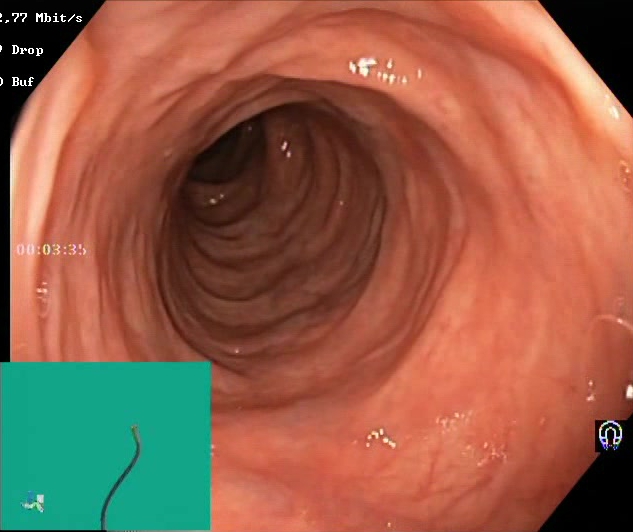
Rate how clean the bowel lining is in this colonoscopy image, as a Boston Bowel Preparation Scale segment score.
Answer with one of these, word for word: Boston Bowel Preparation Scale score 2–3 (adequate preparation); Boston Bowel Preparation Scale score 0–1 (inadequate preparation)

Boston Bowel Preparation Scale score 2–3 (adequate preparation)